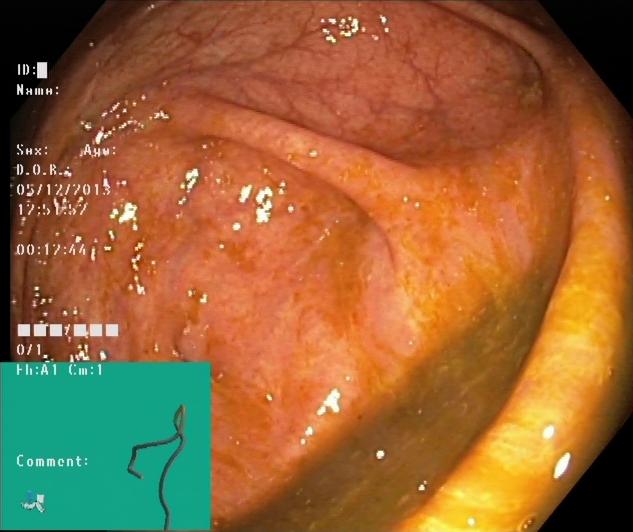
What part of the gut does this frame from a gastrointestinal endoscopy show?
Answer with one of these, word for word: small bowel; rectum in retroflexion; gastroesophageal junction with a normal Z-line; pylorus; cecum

cecum